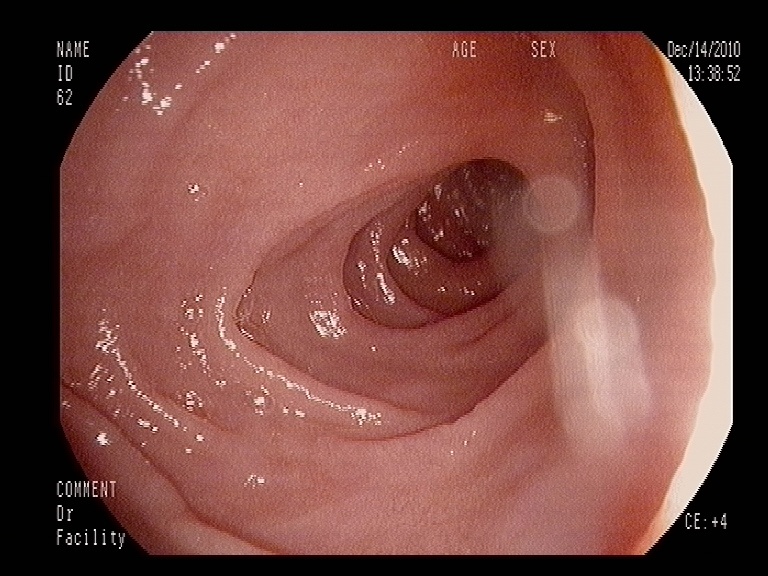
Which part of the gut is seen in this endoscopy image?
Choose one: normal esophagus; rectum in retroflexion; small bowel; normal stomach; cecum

small bowel